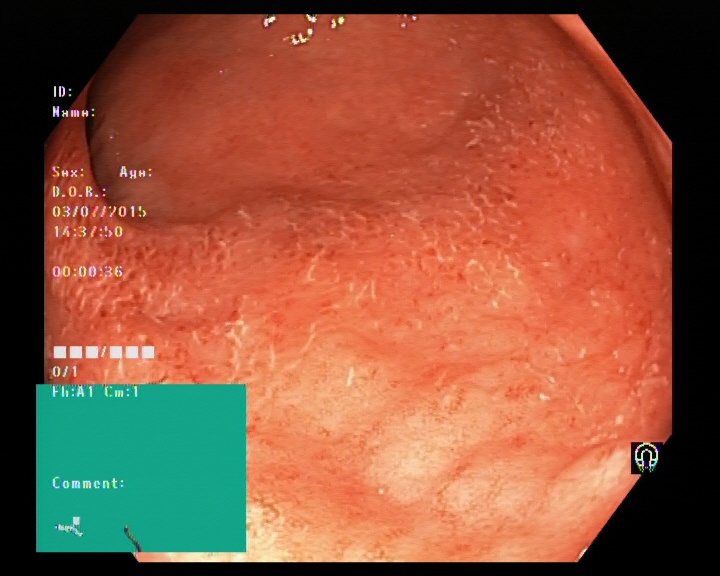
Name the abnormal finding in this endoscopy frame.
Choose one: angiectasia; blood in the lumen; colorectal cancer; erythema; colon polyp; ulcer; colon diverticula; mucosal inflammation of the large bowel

mucosal inflammation of the large bowel